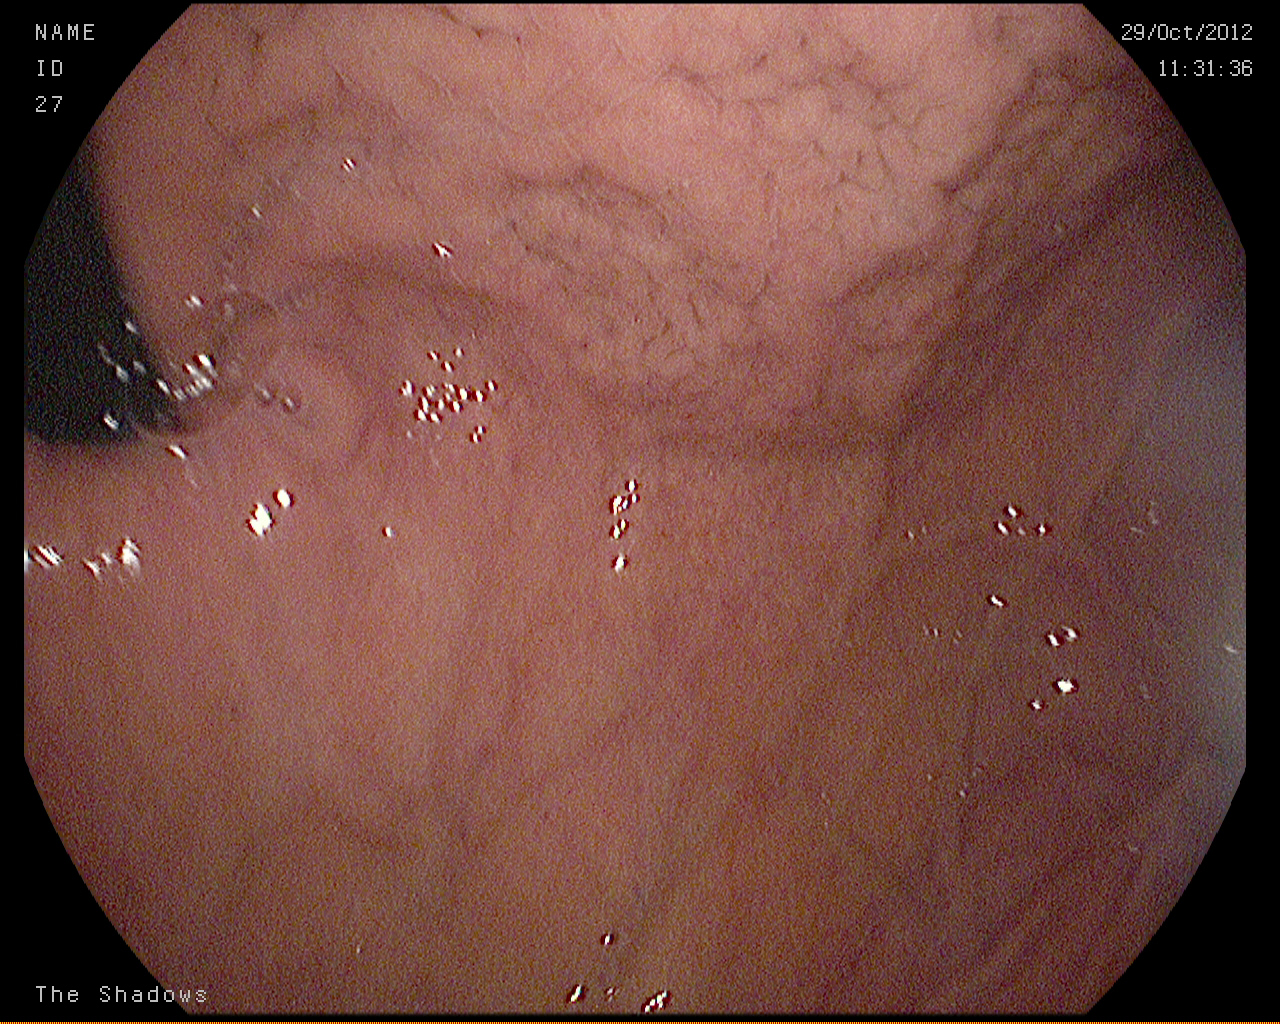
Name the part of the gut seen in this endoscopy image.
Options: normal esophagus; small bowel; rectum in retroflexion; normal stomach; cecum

normal stomach